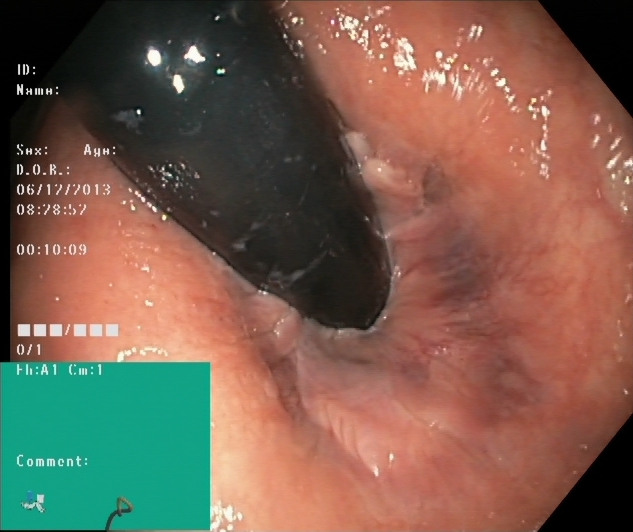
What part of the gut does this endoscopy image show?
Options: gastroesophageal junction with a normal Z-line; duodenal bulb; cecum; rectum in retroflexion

rectum in retroflexion